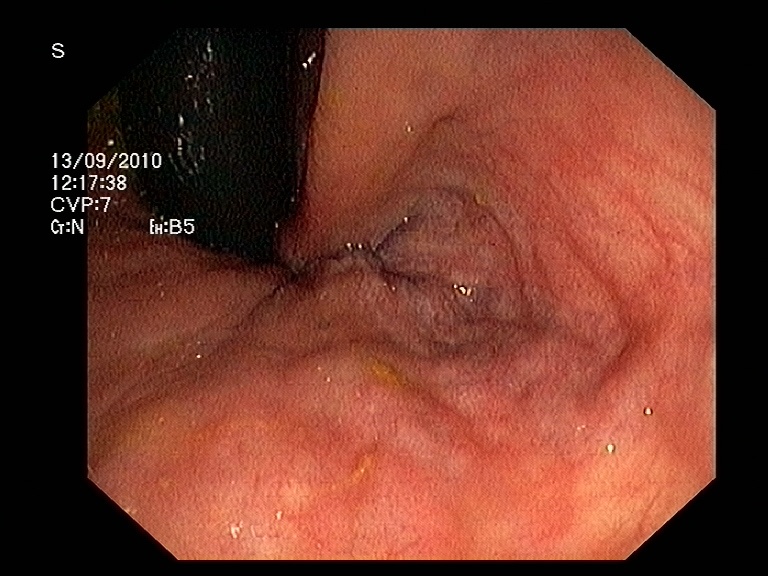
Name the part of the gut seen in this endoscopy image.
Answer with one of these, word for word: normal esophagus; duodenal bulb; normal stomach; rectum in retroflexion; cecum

normal stomach